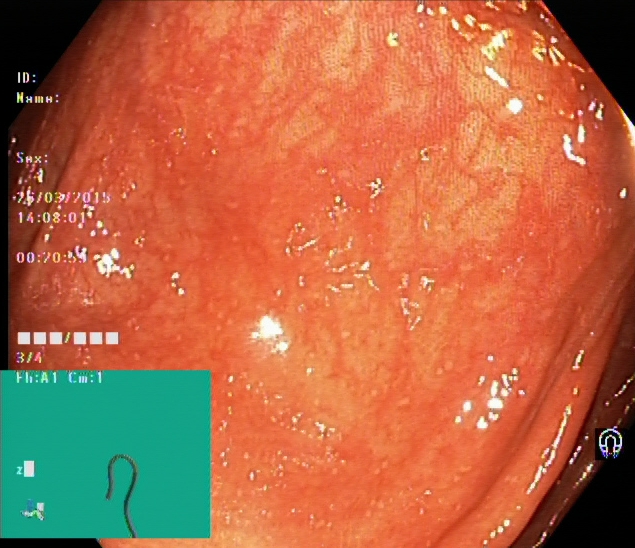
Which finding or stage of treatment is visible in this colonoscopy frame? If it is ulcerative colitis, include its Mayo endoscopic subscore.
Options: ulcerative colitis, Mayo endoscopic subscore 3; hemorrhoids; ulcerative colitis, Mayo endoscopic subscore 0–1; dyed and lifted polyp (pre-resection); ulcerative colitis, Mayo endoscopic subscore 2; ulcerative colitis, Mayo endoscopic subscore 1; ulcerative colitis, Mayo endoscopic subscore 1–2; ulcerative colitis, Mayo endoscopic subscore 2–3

ulcerative colitis, Mayo endoscopic subscore 1